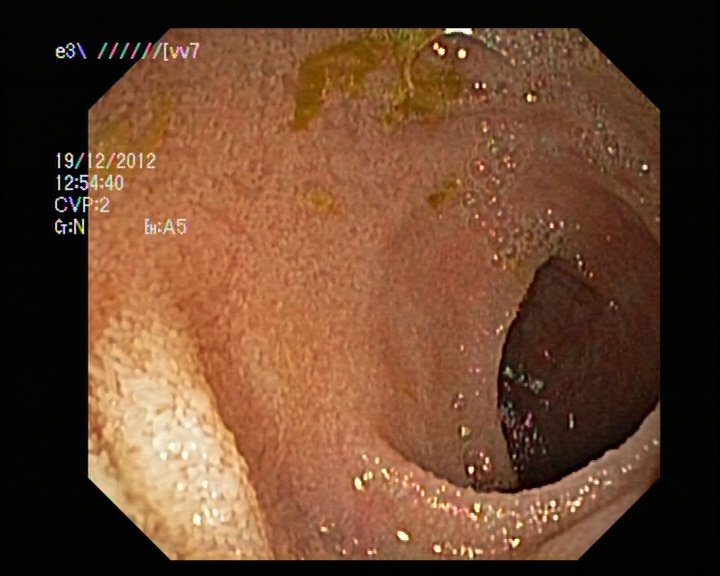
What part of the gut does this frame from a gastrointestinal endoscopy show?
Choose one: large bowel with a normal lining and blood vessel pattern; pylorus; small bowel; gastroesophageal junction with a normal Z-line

small bowel